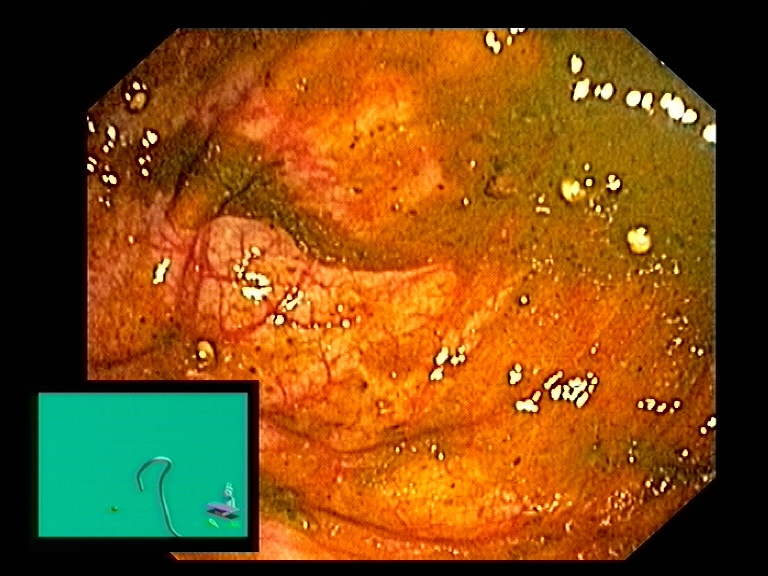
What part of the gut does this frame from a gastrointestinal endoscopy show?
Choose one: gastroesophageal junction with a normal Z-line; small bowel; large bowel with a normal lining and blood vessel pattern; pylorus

large bowel with a normal lining and blood vessel pattern